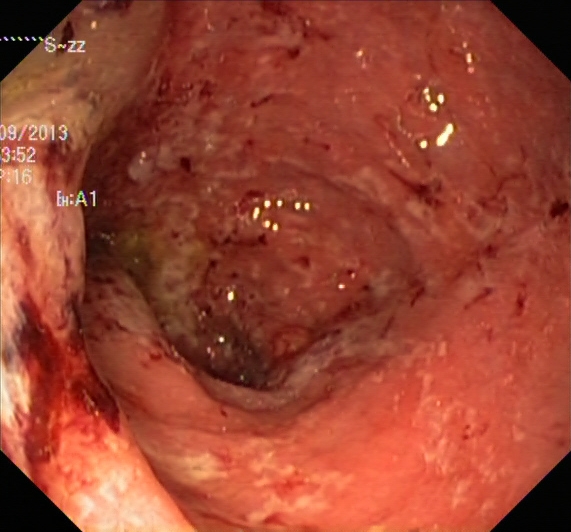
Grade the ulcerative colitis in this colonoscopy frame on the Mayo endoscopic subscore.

ulcerative colitis, Mayo endoscopic subscore 3